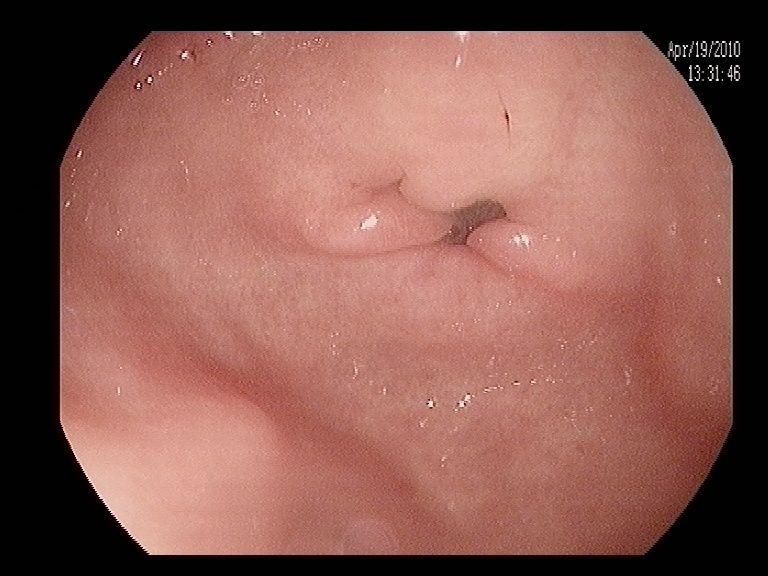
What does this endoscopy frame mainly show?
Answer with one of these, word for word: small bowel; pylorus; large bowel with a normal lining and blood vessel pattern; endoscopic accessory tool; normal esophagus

pylorus